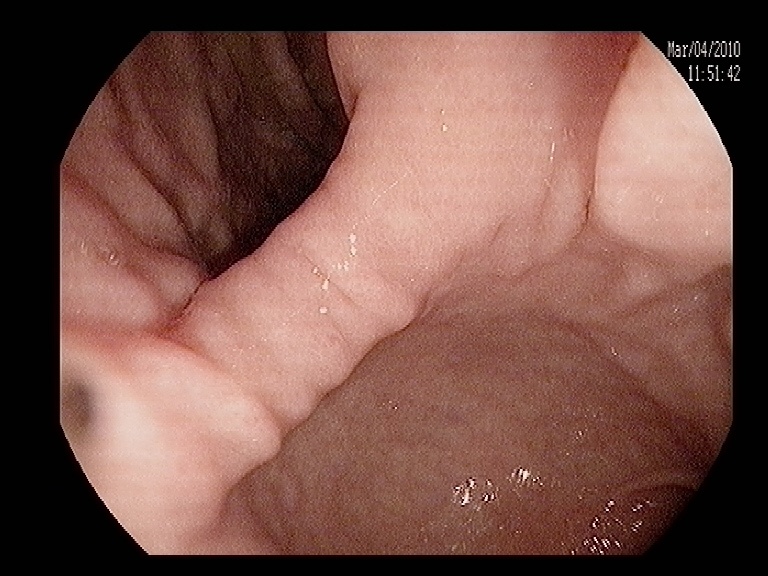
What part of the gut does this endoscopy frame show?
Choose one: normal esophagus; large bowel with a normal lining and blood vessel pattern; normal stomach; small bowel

normal stomach